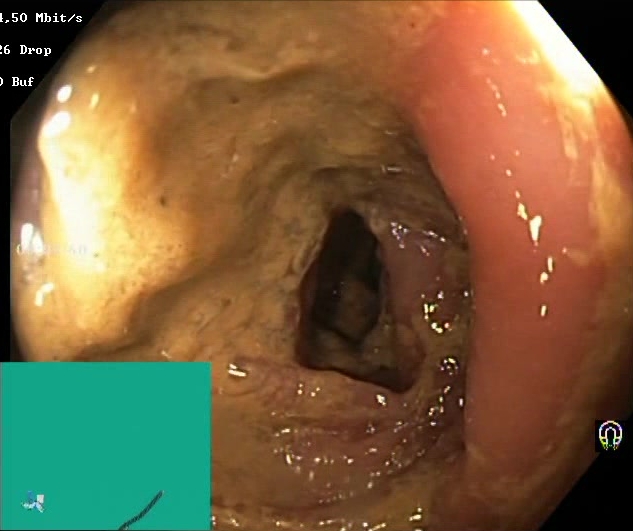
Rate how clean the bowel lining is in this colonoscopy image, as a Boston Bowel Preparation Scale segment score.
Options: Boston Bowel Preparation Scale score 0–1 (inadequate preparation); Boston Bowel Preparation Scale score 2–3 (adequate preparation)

Boston Bowel Preparation Scale score 0–1 (inadequate preparation)